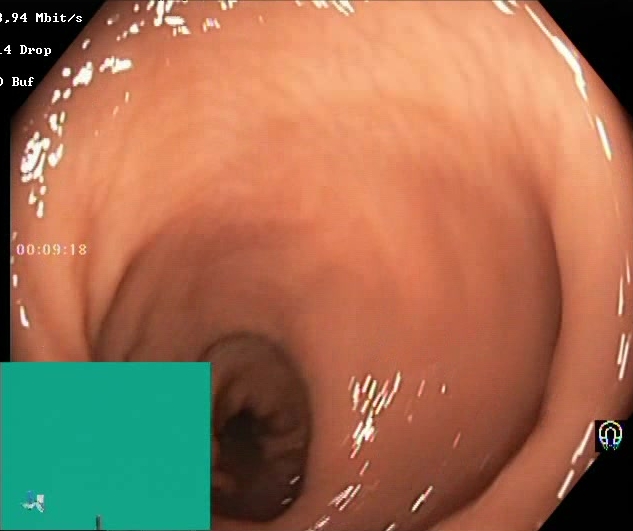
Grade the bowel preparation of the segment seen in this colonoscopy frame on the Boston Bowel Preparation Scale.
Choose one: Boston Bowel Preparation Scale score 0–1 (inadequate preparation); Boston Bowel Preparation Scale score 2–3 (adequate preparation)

Boston Bowel Preparation Scale score 2–3 (adequate preparation)